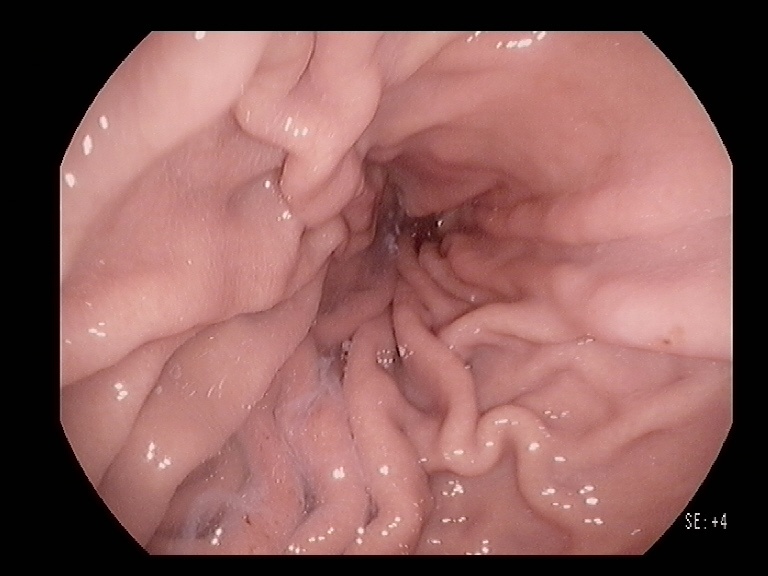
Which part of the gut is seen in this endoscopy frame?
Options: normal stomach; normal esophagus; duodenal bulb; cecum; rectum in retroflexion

normal stomach